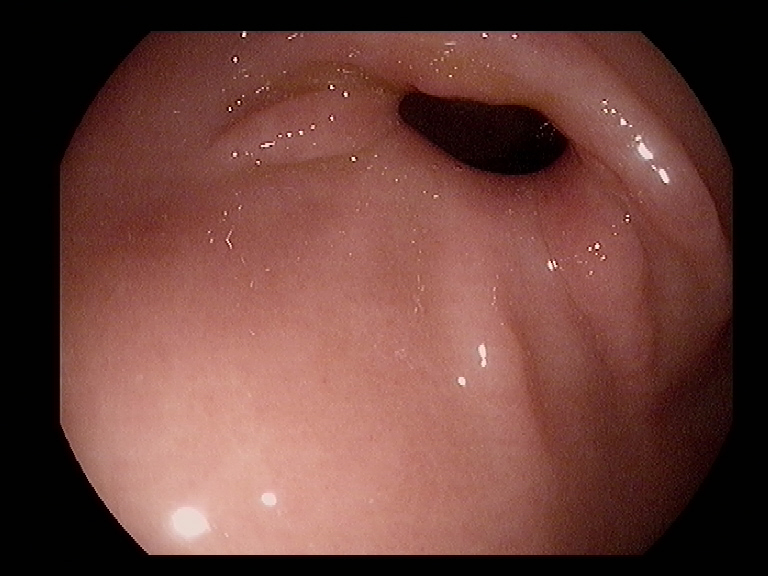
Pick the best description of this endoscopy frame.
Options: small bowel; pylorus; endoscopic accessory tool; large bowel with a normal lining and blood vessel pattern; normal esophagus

pylorus